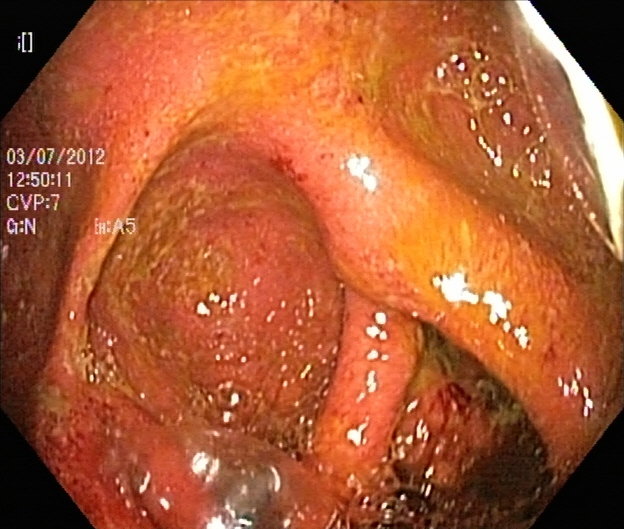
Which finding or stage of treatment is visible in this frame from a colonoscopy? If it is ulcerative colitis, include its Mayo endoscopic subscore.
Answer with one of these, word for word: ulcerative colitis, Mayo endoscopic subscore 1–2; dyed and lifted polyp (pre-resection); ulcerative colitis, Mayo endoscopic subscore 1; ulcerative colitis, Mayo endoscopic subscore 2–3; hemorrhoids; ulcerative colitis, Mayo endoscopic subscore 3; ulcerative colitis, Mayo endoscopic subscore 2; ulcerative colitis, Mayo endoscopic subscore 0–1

ulcerative colitis, Mayo endoscopic subscore 2